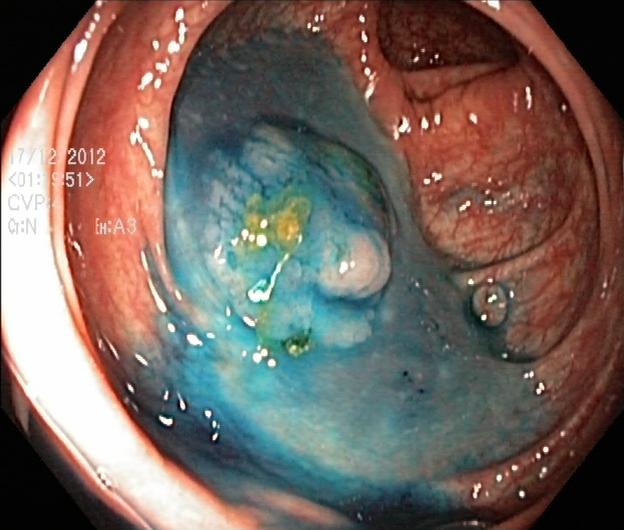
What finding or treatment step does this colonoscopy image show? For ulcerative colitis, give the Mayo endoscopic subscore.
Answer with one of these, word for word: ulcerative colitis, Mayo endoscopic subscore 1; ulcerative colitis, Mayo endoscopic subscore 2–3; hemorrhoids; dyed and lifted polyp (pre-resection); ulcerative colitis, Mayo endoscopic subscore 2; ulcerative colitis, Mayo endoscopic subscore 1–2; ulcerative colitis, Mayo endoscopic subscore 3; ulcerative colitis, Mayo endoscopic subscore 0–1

dyed and lifted polyp (pre-resection)